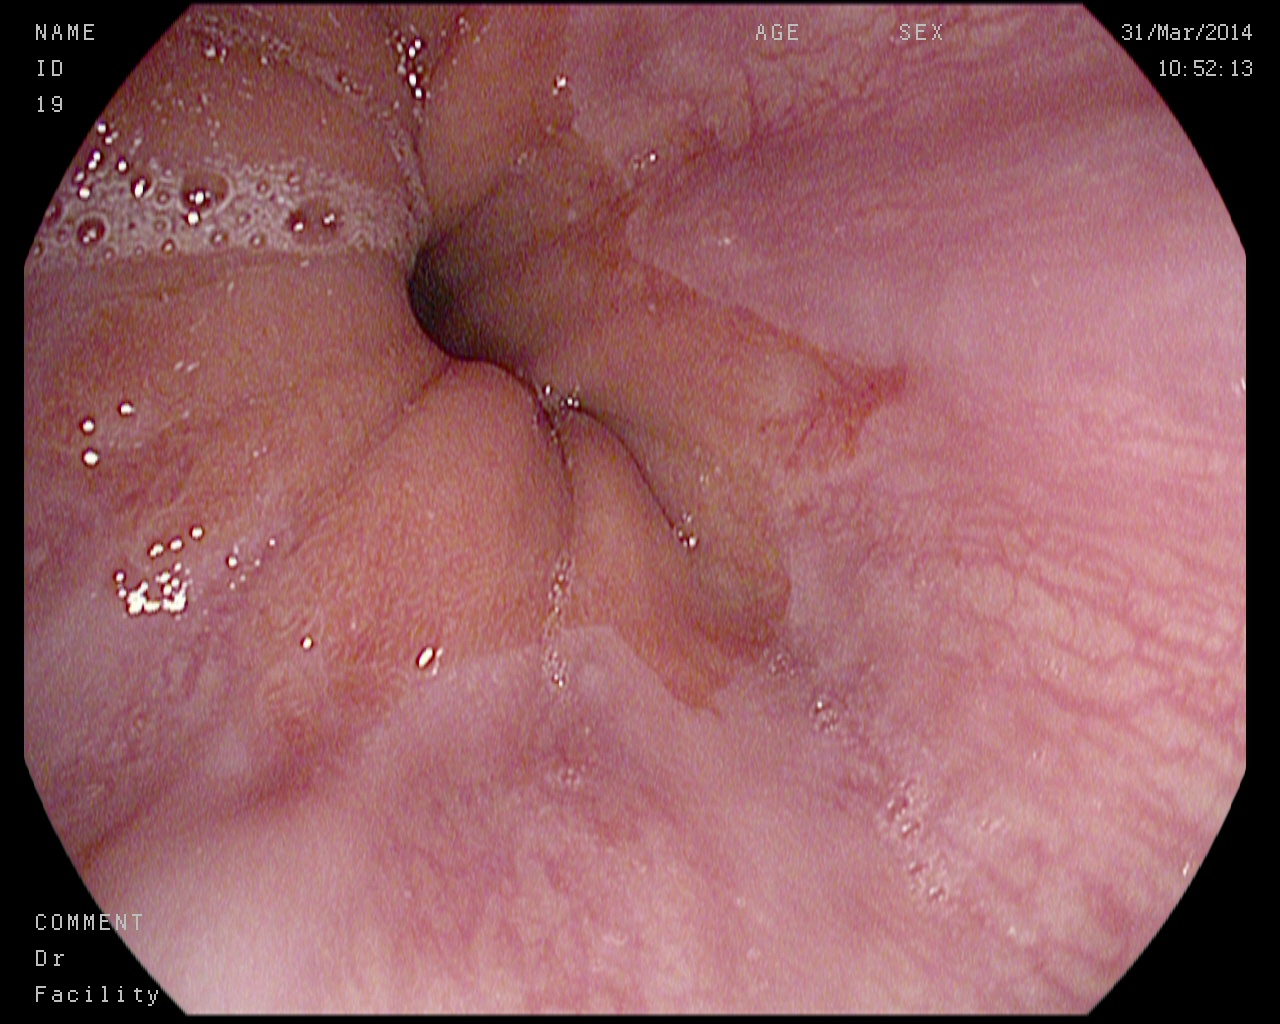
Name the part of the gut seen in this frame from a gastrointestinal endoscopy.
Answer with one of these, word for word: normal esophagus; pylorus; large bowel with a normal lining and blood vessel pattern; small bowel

normal esophagus